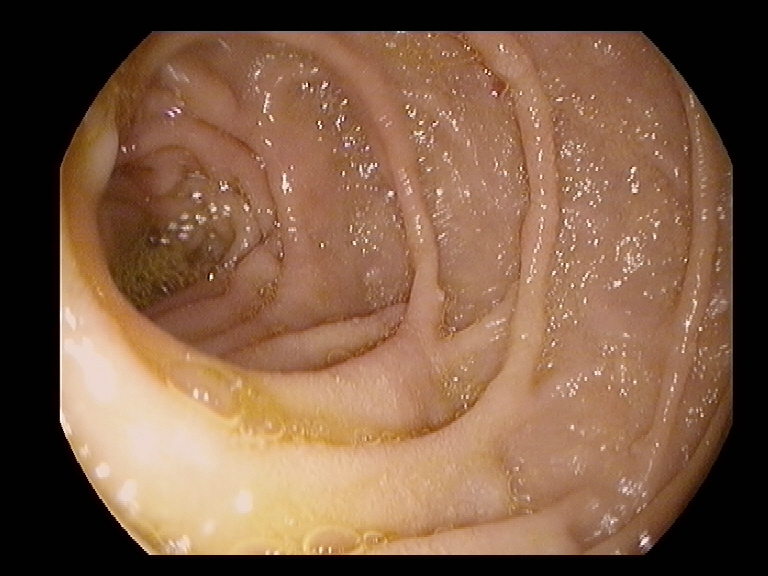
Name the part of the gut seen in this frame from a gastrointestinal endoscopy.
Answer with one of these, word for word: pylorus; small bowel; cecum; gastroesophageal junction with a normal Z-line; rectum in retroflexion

small bowel